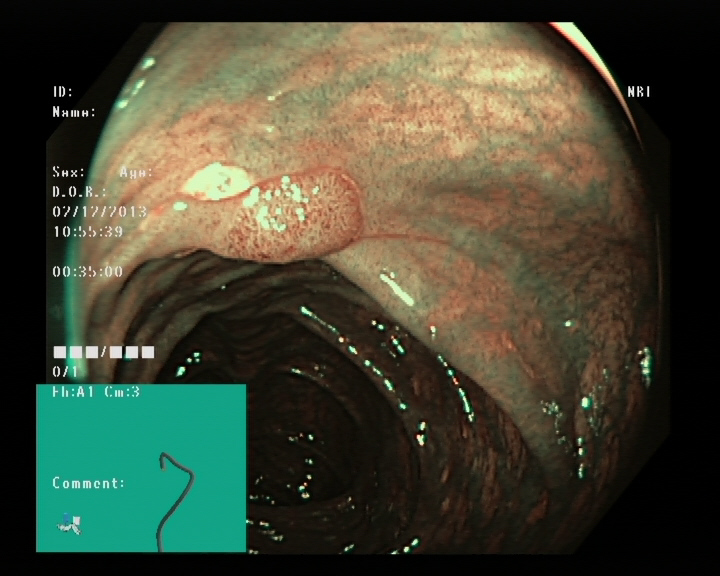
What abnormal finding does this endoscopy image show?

colon polyp